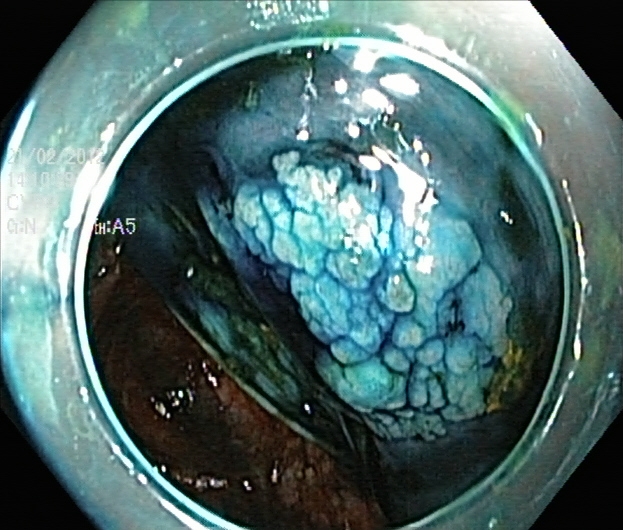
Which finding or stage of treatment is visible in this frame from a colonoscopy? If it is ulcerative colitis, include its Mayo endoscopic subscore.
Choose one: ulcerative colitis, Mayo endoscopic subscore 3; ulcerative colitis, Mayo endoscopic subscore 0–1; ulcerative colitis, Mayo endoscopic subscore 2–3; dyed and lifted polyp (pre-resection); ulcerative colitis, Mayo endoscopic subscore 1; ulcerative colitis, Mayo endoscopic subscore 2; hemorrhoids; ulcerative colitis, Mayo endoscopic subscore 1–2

dyed and lifted polyp (pre-resection)